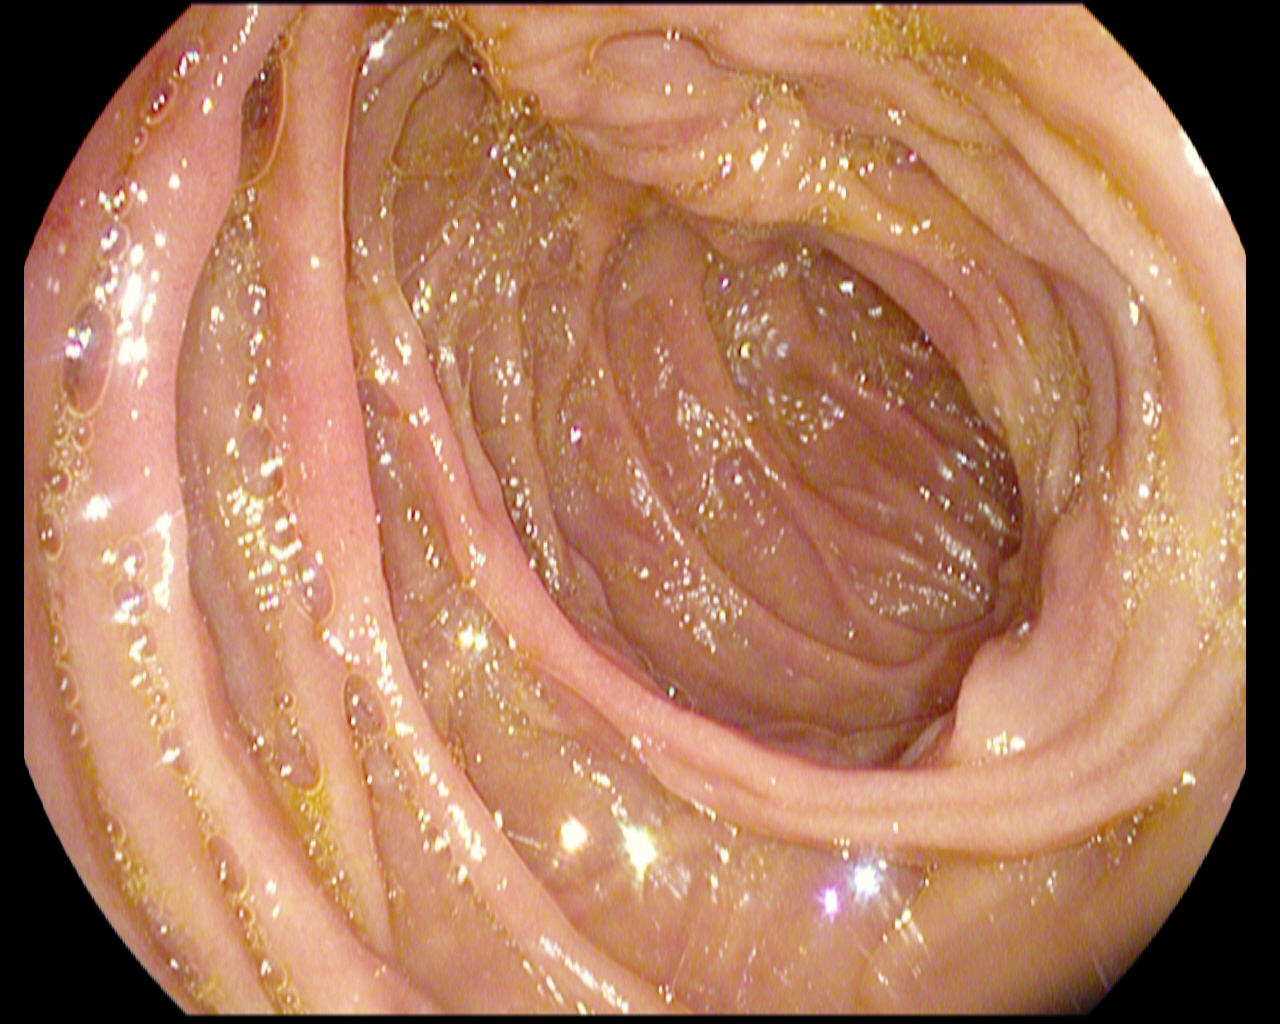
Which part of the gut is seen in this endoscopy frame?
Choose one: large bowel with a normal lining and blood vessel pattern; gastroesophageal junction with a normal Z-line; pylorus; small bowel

small bowel